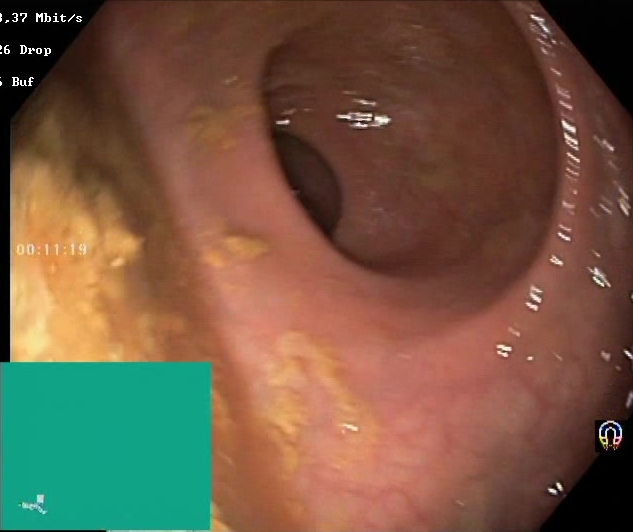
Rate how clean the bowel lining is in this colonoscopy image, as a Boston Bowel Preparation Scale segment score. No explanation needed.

Boston Bowel Preparation Scale score 0–1 (inadequate preparation)